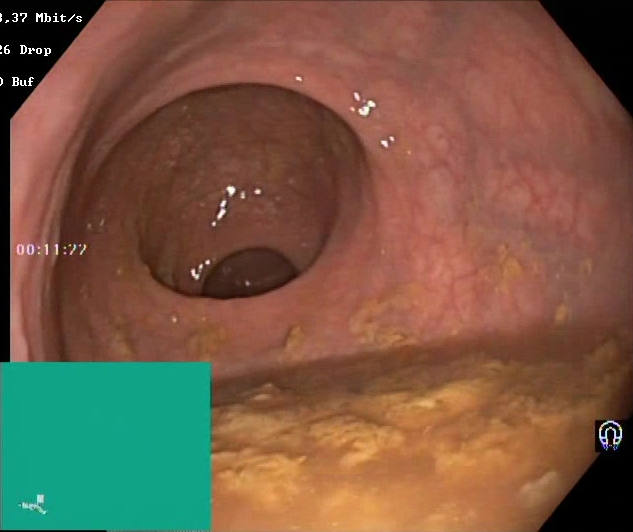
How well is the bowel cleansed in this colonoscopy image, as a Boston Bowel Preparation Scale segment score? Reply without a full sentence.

Boston Bowel Preparation Scale score 0–1 (inadequate preparation)